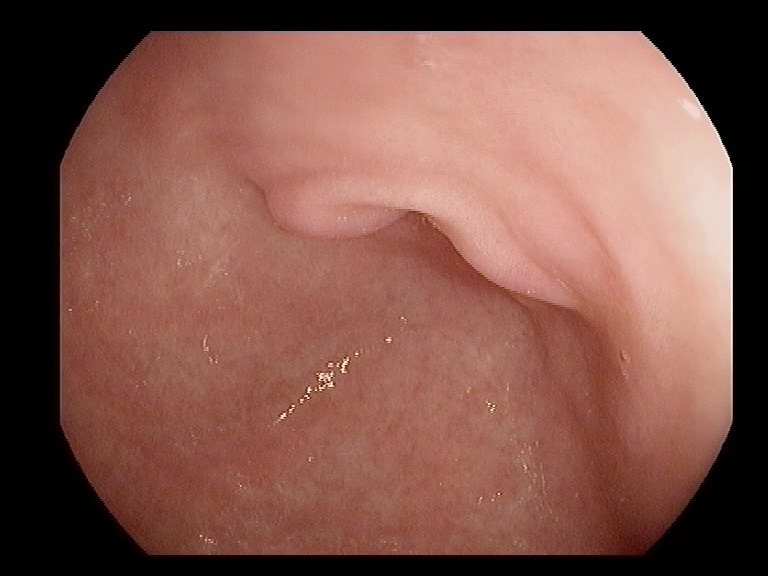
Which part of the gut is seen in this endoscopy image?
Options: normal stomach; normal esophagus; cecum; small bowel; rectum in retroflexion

normal stomach